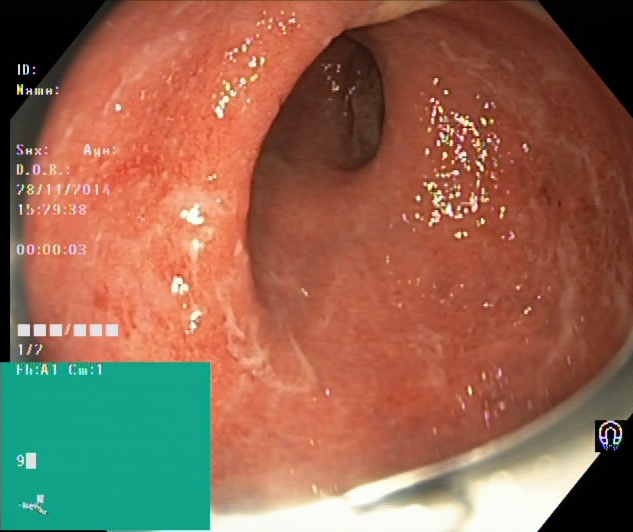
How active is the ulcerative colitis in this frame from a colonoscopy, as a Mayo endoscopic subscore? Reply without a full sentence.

ulcerative colitis, Mayo endoscopic subscore 2